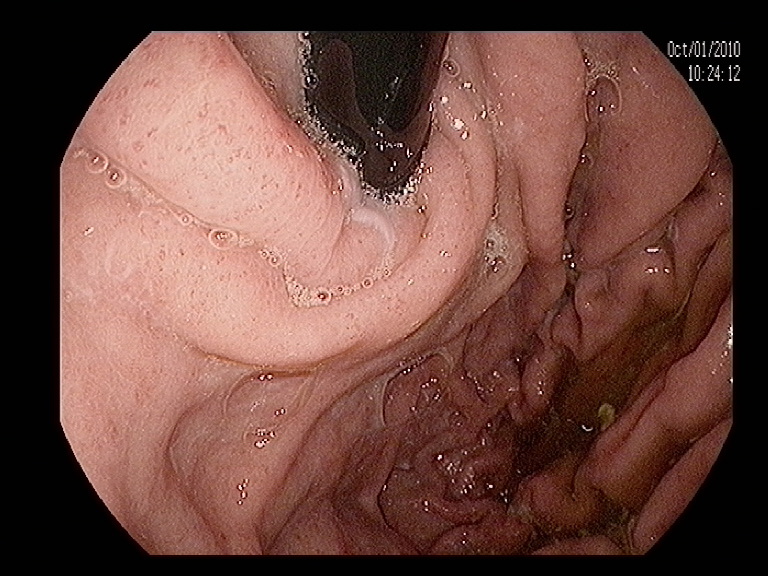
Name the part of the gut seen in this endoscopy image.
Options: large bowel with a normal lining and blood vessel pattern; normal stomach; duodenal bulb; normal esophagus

normal stomach